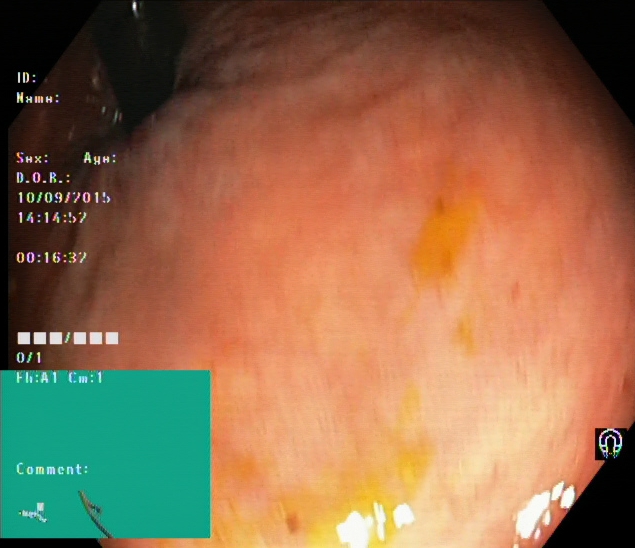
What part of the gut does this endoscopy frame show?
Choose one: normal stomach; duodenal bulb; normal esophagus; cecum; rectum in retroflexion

rectum in retroflexion